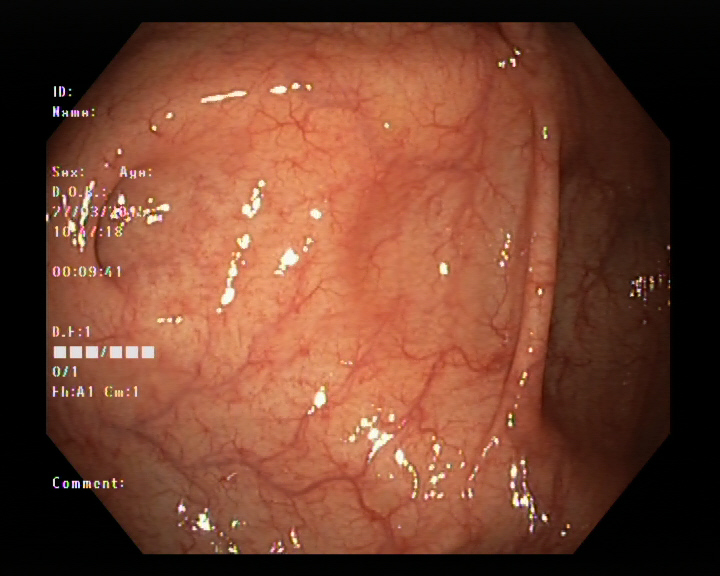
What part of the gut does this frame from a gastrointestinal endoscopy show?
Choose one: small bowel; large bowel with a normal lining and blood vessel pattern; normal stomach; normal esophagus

large bowel with a normal lining and blood vessel pattern